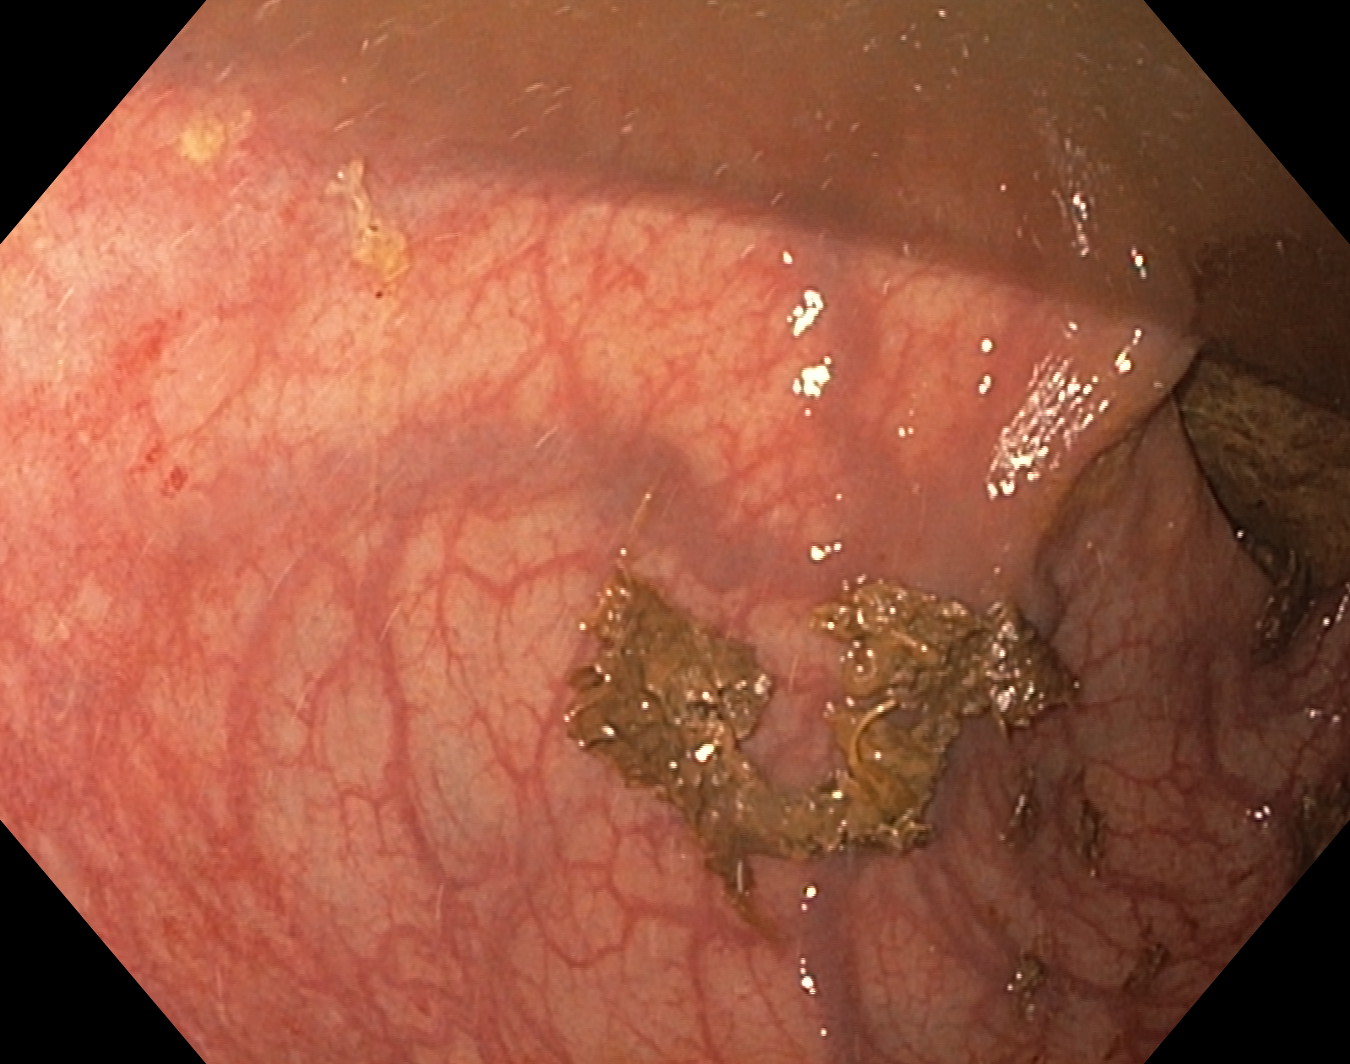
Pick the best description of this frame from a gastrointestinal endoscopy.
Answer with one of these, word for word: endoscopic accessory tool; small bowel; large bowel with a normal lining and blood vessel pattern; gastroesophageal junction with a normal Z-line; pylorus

large bowel with a normal lining and blood vessel pattern